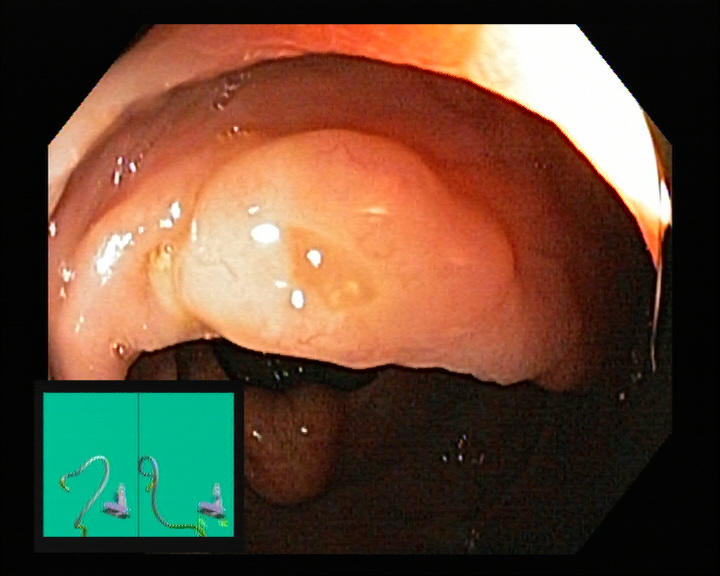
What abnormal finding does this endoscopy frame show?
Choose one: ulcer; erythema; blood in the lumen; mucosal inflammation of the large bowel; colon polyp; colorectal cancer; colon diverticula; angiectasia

colon polyp